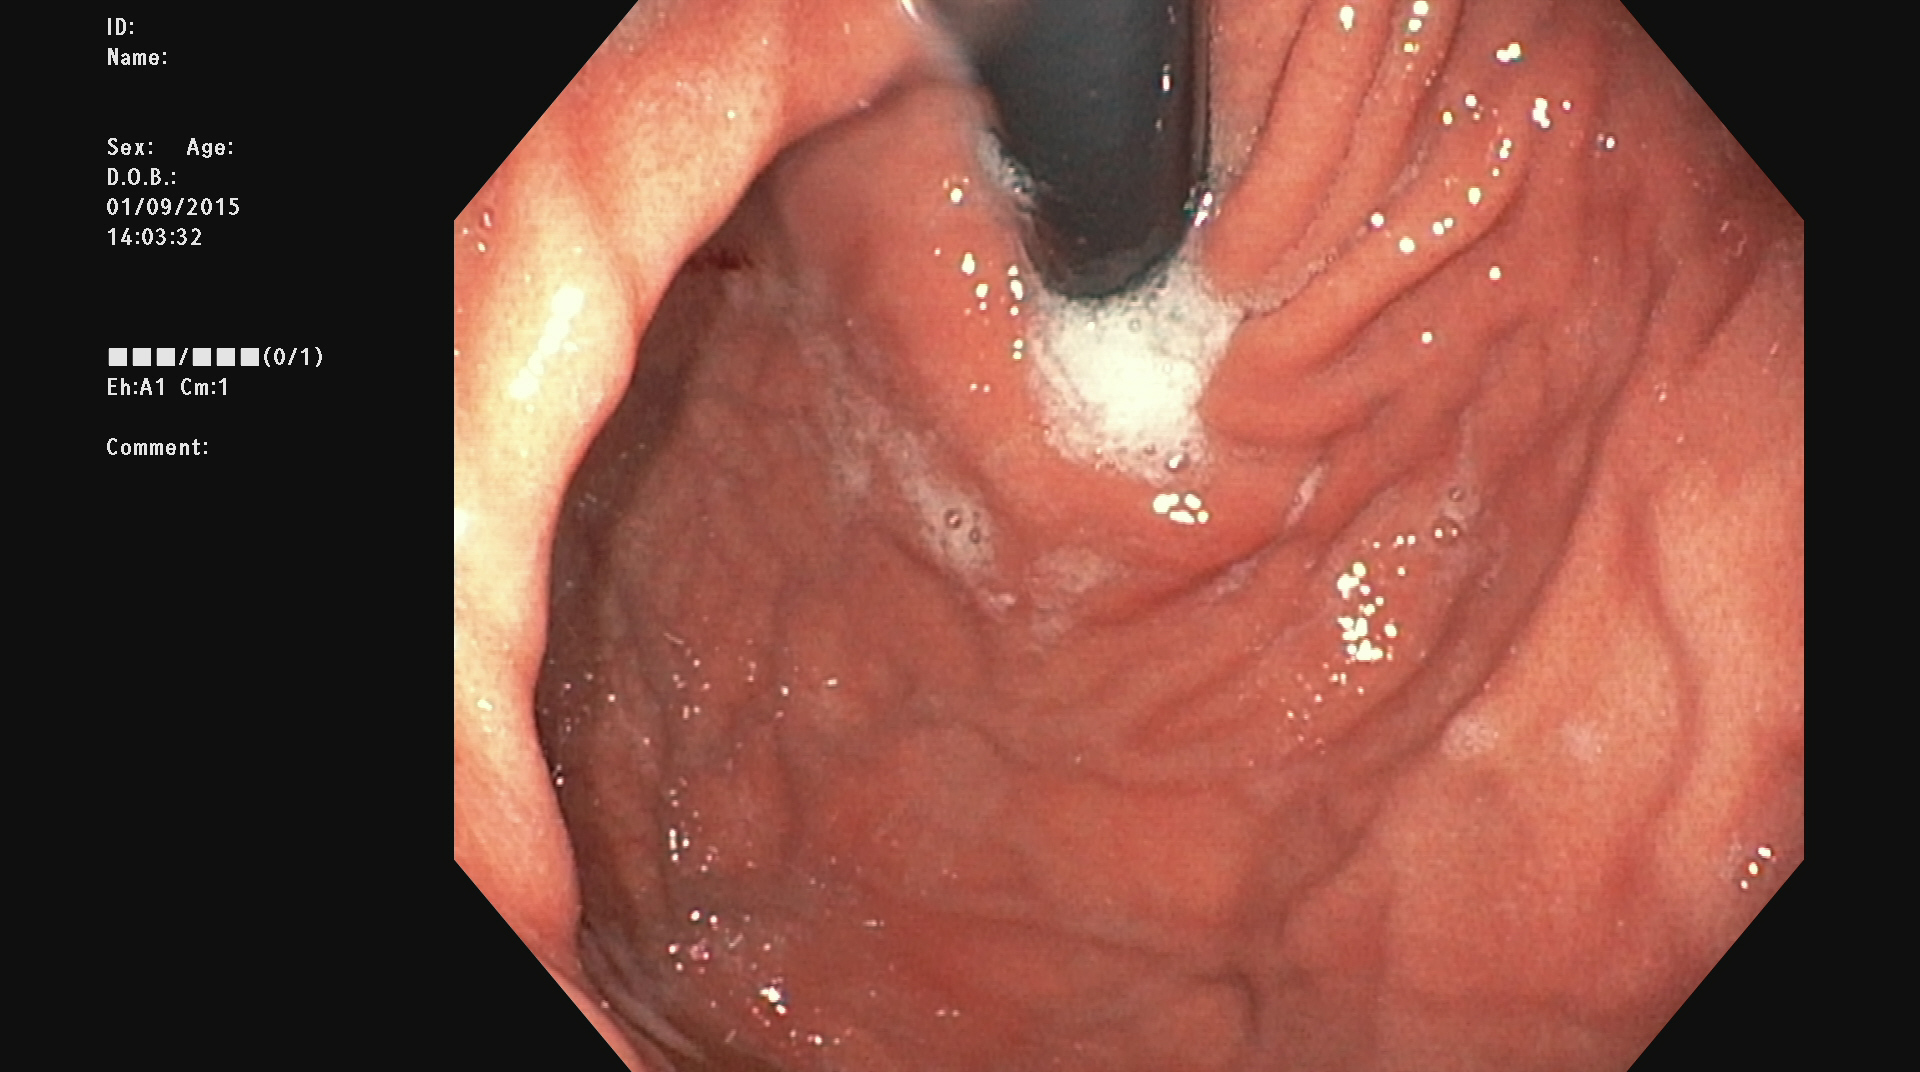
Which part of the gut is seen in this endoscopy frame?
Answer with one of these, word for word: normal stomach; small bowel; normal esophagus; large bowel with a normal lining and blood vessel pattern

normal stomach